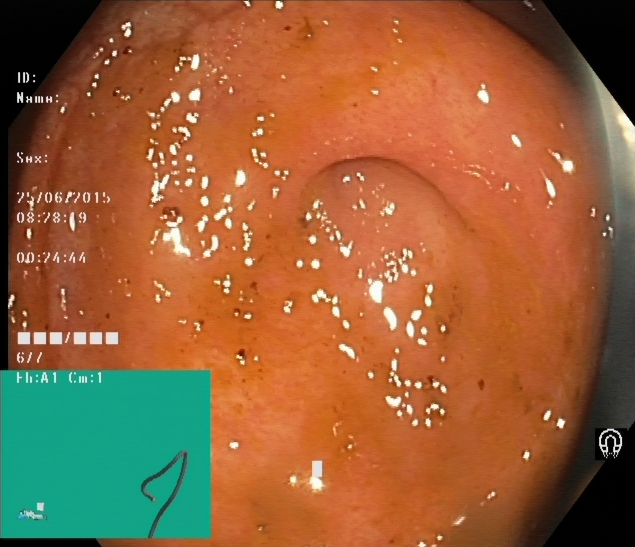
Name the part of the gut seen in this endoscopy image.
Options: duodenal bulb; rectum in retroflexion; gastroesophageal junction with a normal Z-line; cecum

cecum